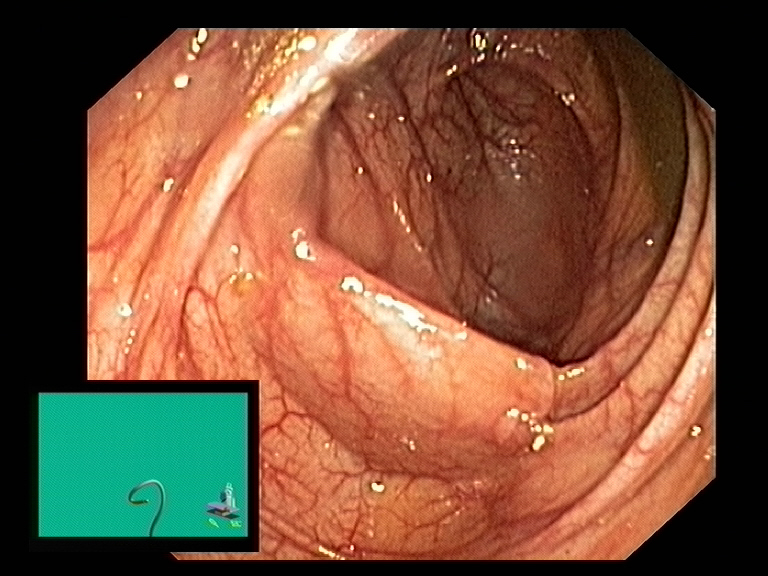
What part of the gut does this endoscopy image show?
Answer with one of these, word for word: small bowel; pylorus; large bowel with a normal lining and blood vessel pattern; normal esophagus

large bowel with a normal lining and blood vessel pattern